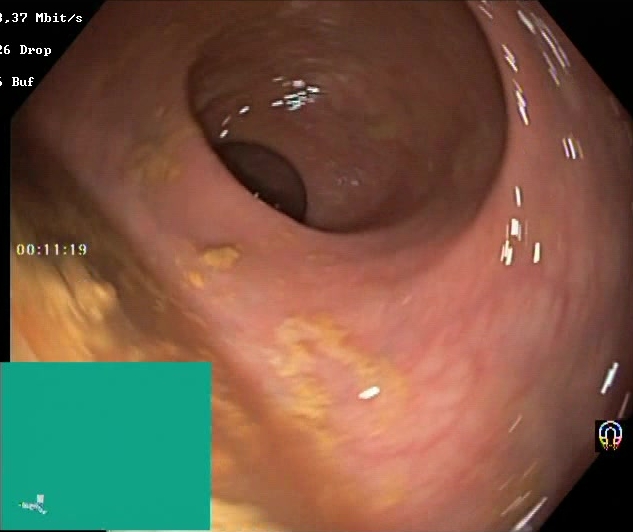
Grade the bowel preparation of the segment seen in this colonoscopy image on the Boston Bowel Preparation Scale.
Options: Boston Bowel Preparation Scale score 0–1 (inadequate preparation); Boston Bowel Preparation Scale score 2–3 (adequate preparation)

Boston Bowel Preparation Scale score 0–1 (inadequate preparation)